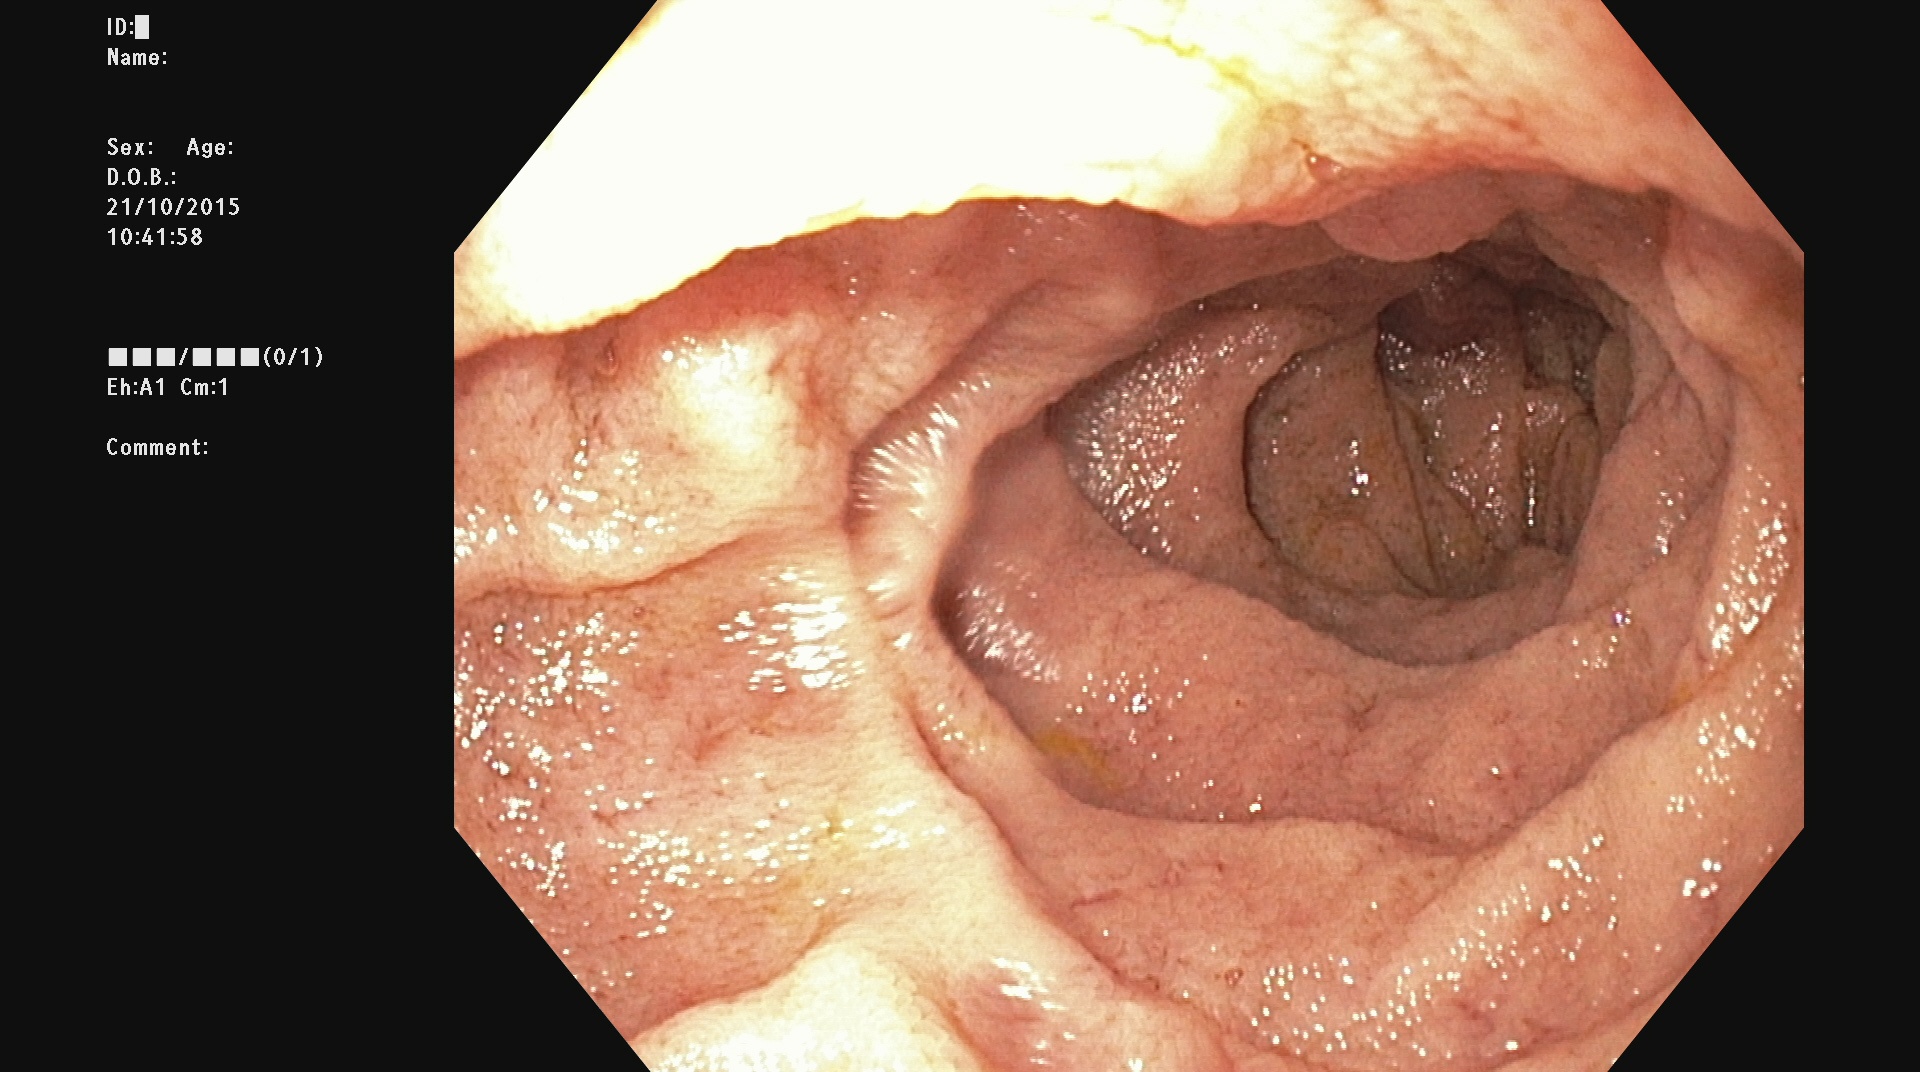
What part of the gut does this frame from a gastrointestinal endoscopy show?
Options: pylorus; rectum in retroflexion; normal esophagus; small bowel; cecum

small bowel